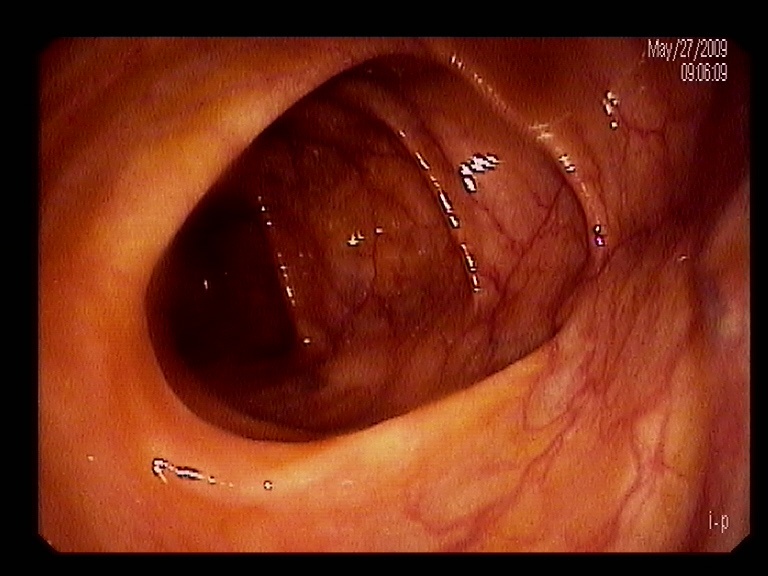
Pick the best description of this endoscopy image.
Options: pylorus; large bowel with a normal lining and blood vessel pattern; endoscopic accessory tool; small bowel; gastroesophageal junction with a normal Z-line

large bowel with a normal lining and blood vessel pattern